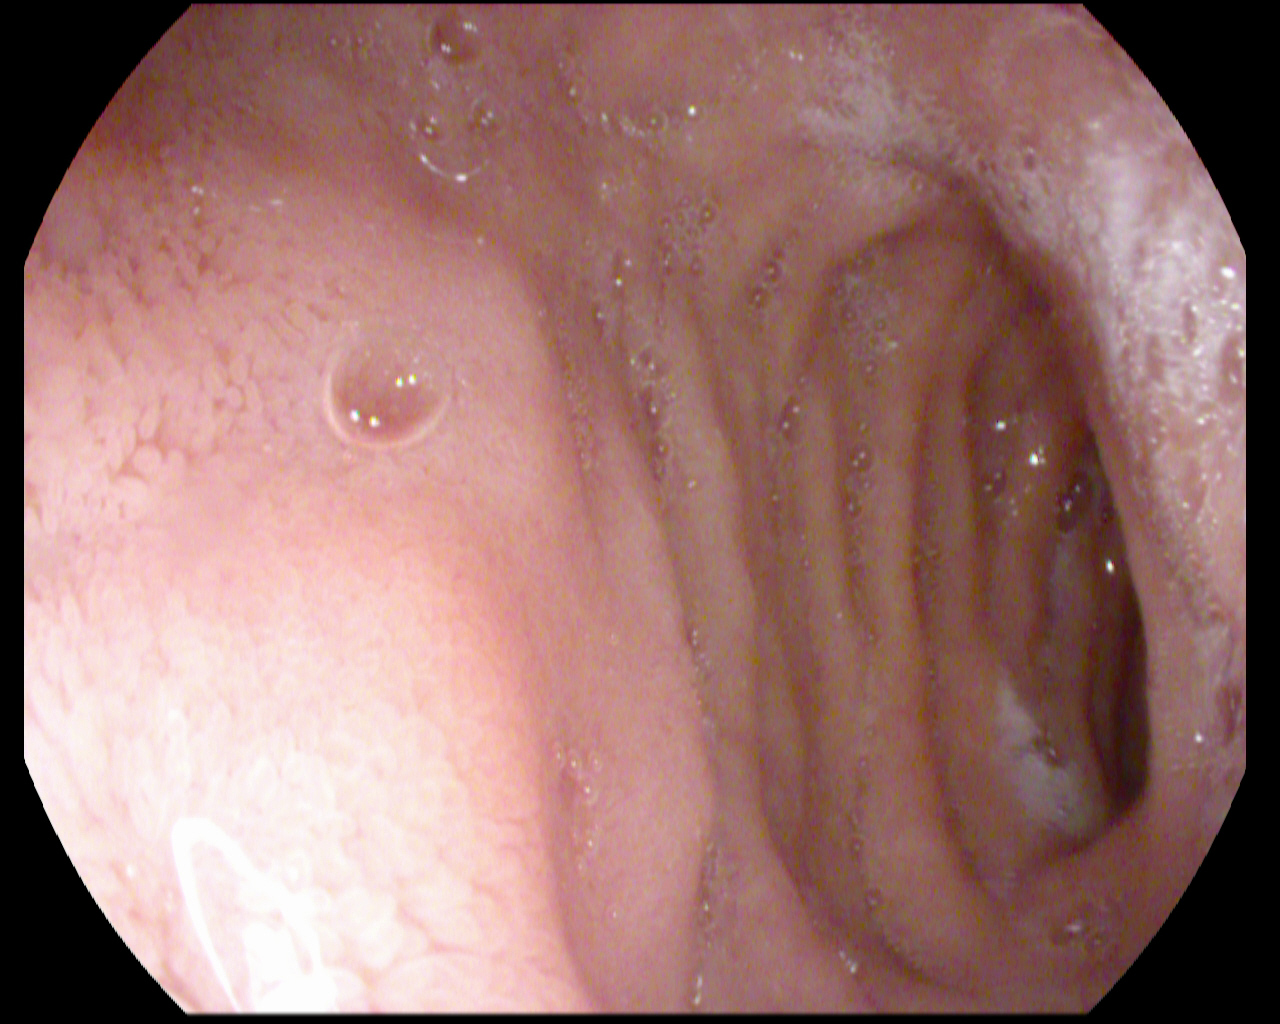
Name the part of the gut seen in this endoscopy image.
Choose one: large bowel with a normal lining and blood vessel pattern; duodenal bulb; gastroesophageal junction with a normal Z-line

duodenal bulb